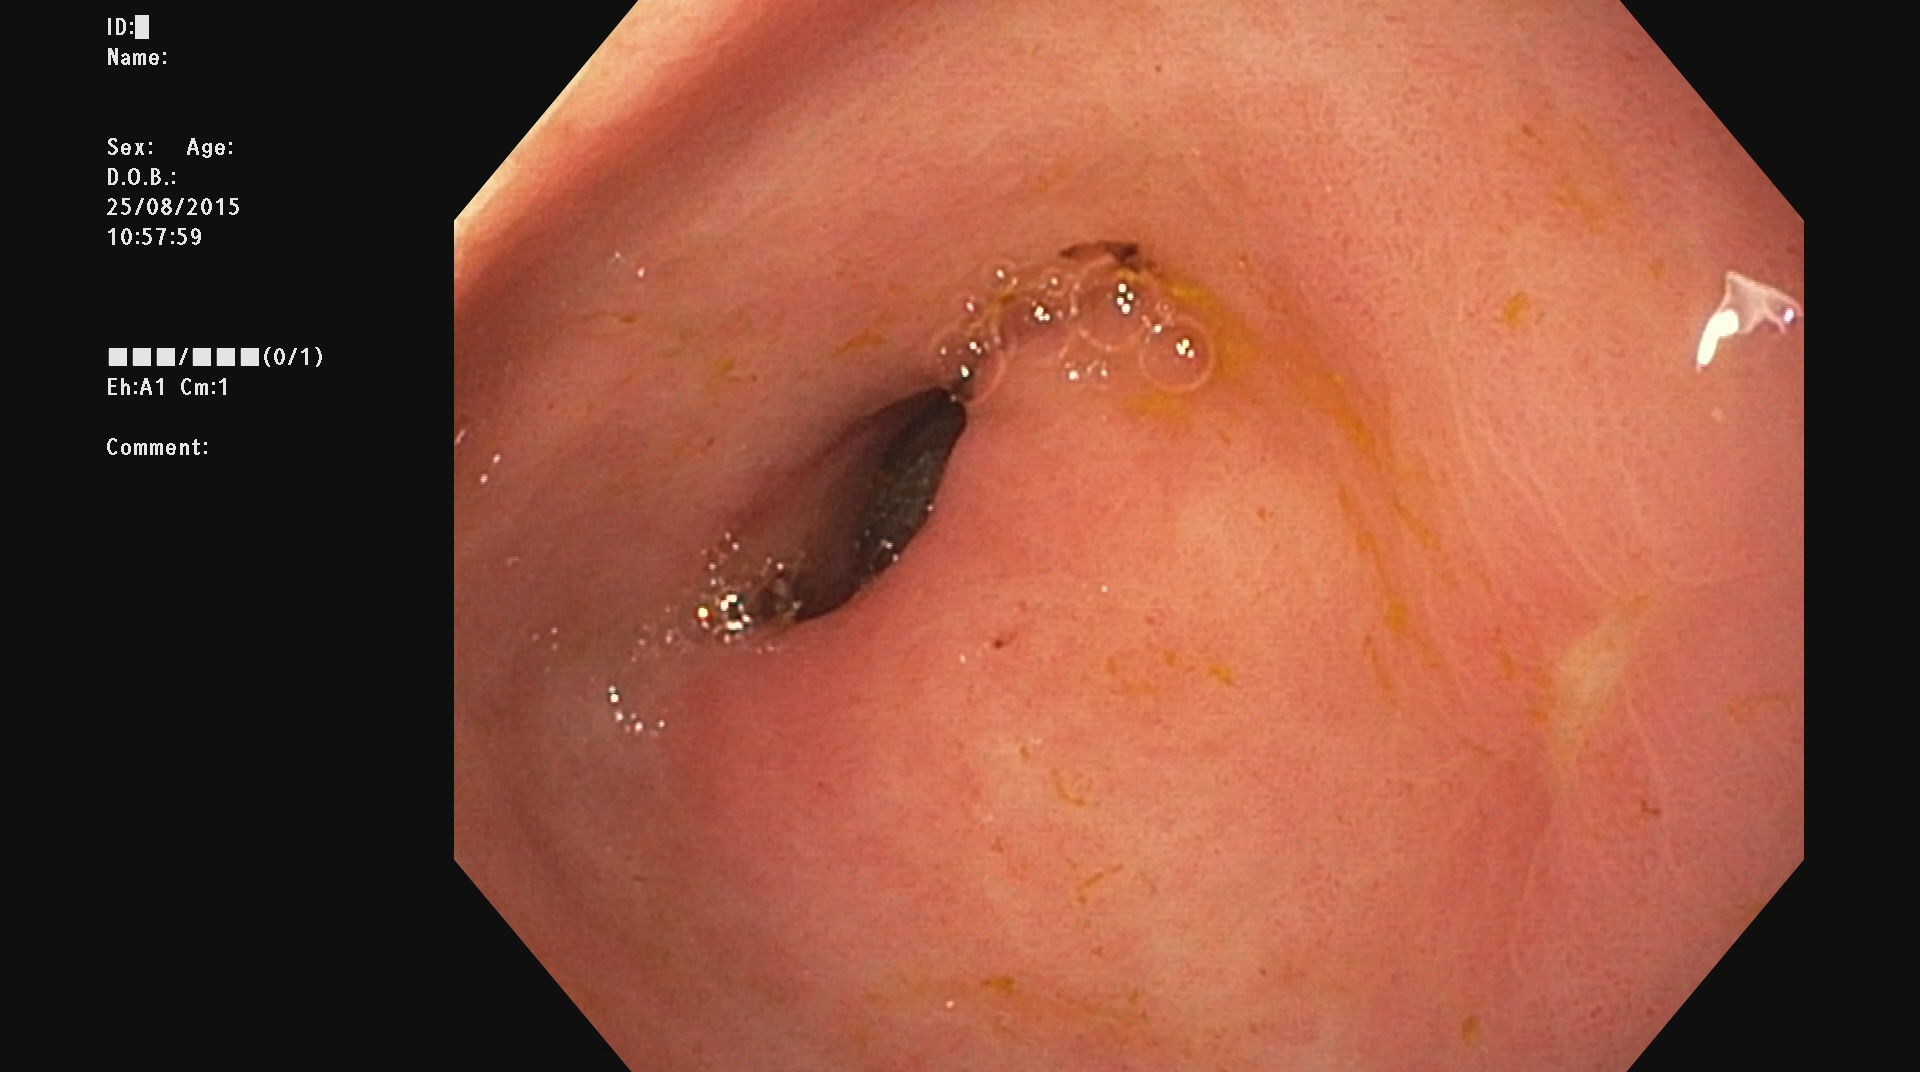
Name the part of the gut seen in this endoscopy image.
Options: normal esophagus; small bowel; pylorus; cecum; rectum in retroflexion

pylorus